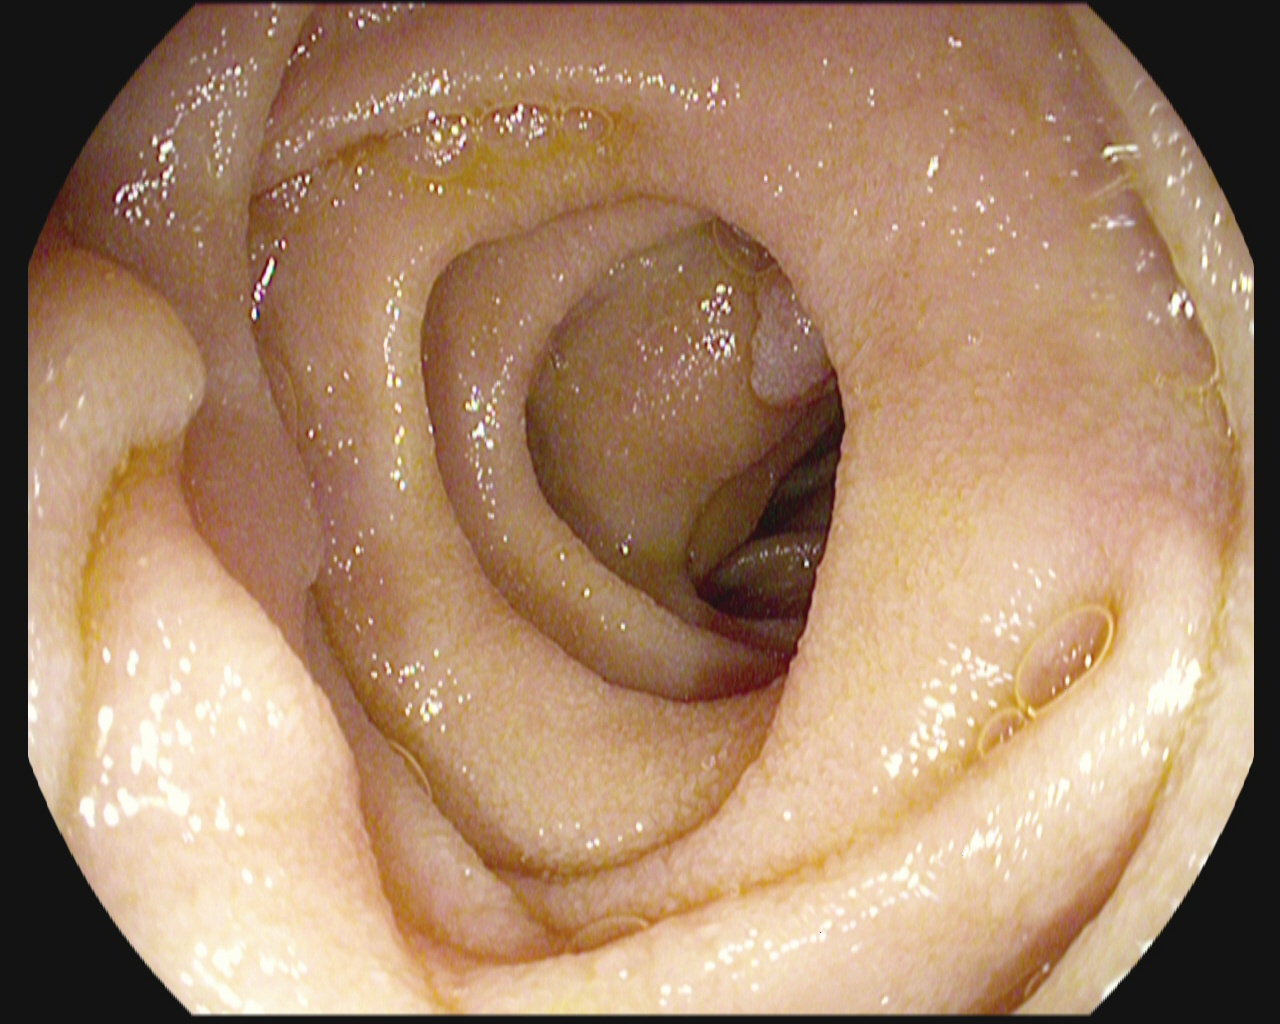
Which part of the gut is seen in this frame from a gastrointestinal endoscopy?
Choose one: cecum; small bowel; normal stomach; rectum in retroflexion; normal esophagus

small bowel